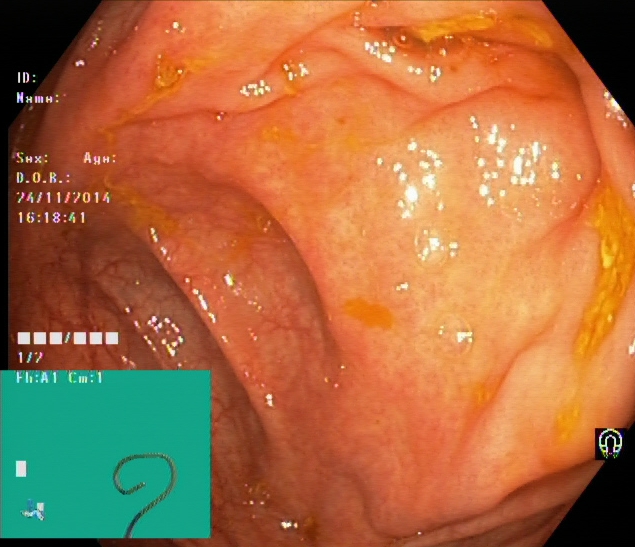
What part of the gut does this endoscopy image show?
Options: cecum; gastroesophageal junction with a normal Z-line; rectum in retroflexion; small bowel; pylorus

cecum